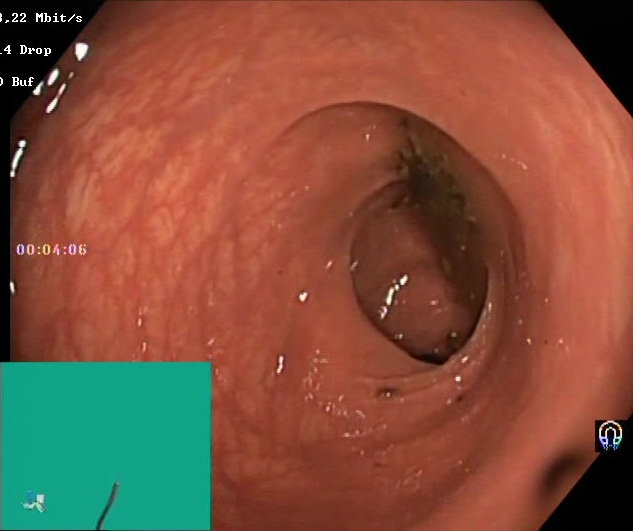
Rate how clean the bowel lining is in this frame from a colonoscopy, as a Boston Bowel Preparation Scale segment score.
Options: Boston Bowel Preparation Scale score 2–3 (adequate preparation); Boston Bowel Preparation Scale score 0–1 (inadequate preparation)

Boston Bowel Preparation Scale score 0–1 (inadequate preparation)